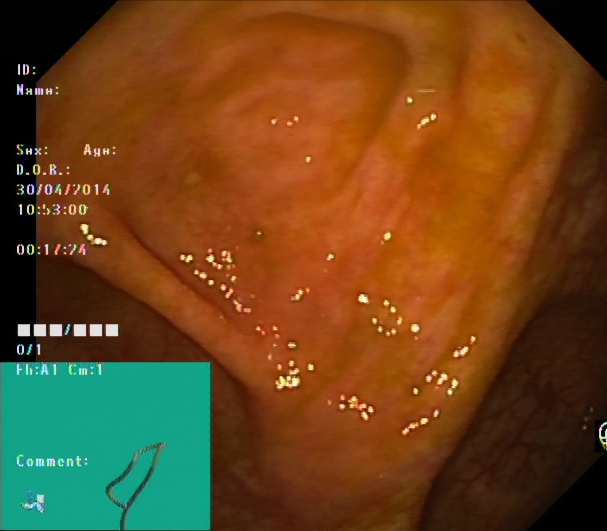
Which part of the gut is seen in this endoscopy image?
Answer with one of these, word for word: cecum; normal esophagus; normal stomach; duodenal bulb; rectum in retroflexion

cecum